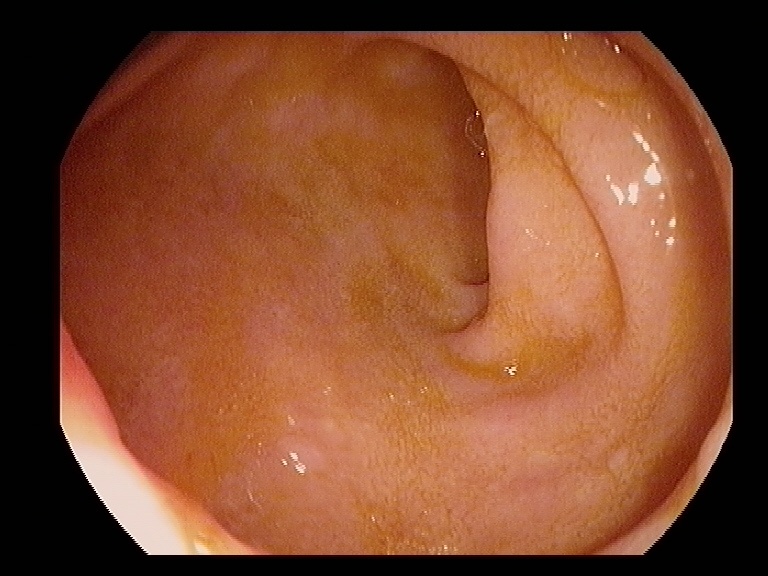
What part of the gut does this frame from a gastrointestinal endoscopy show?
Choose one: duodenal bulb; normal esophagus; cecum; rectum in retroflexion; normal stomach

duodenal bulb